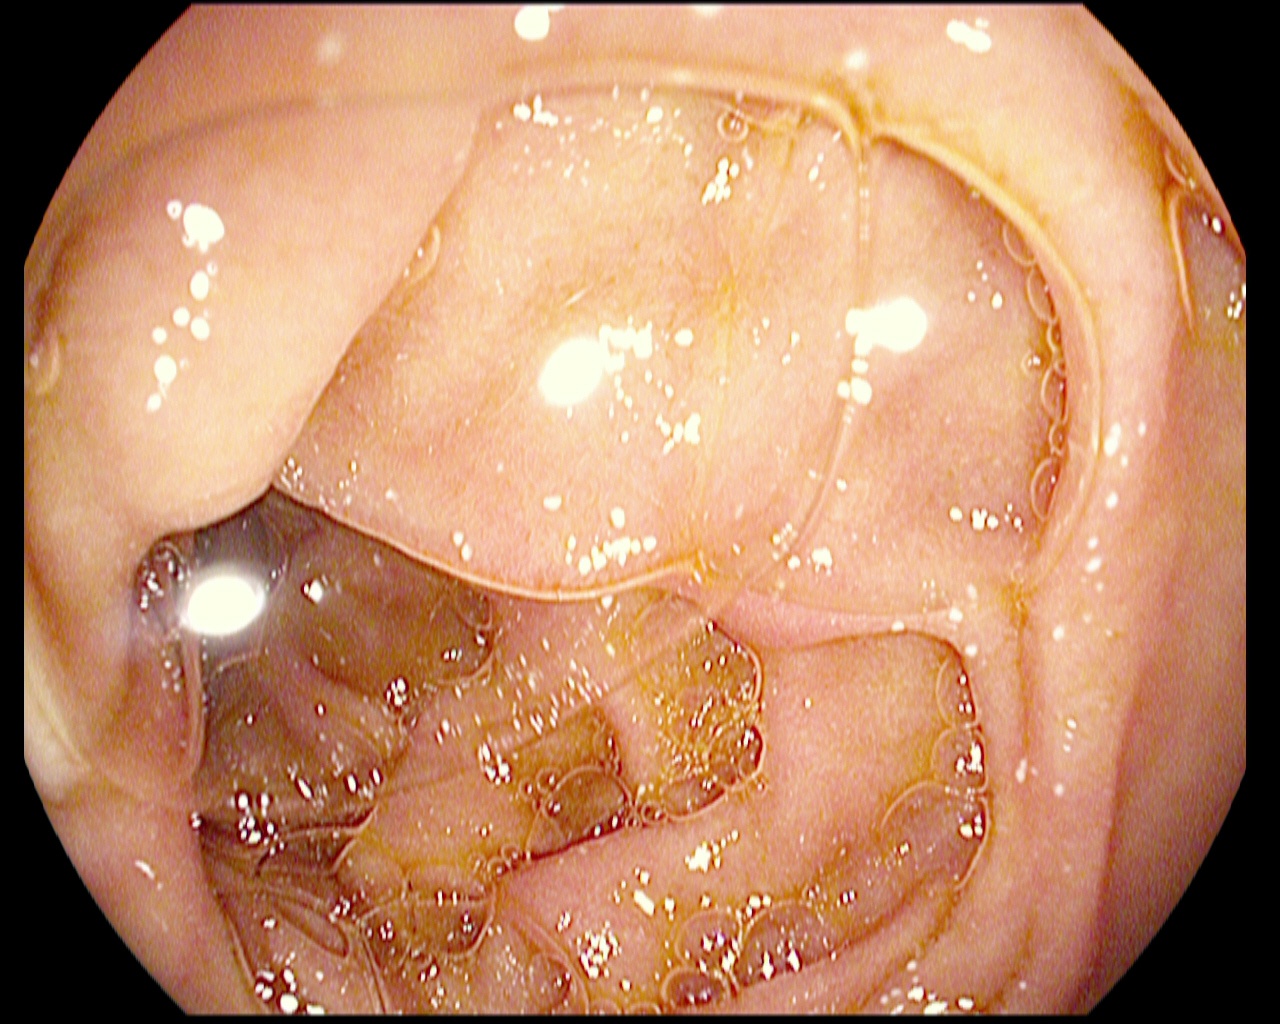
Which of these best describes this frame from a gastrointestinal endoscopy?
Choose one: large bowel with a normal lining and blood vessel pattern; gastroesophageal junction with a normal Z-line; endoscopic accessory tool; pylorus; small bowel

small bowel